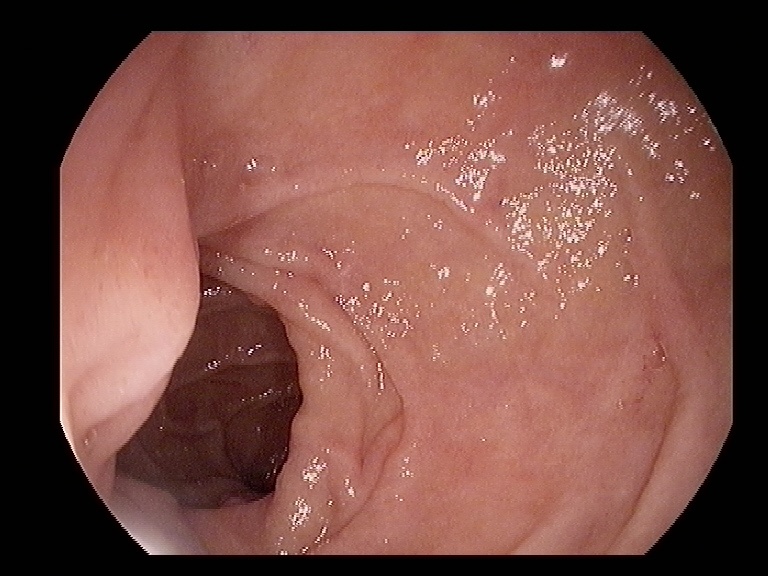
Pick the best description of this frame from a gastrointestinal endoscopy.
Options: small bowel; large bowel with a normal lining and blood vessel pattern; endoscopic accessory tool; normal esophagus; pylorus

small bowel